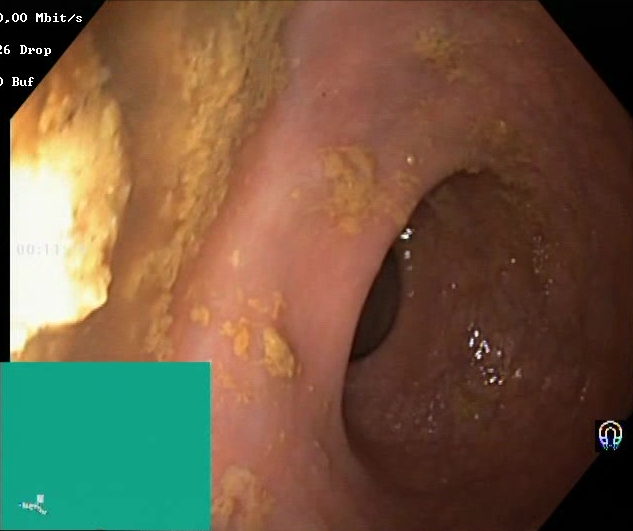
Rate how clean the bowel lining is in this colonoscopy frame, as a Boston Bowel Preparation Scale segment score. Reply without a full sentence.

Boston Bowel Preparation Scale score 0–1 (inadequate preparation)